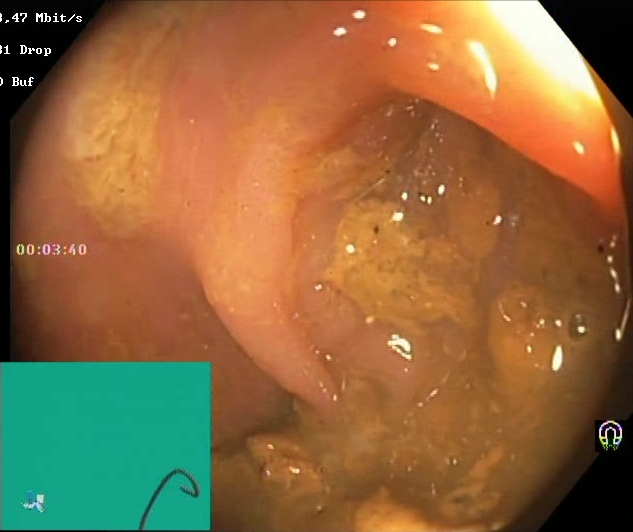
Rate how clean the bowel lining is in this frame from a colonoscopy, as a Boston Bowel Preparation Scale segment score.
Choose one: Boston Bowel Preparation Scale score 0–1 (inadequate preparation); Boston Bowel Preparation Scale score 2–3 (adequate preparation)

Boston Bowel Preparation Scale score 0–1 (inadequate preparation)